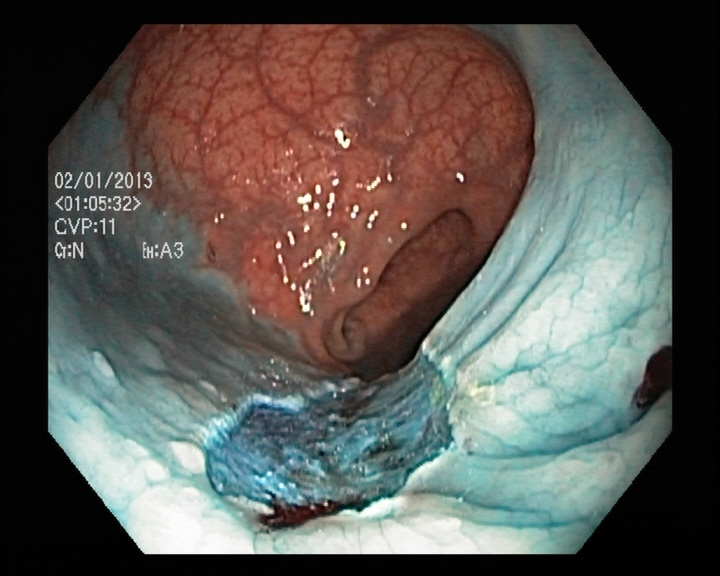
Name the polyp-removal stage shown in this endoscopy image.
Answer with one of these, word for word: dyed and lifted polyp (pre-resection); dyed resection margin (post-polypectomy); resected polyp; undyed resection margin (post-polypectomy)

dyed resection margin (post-polypectomy)